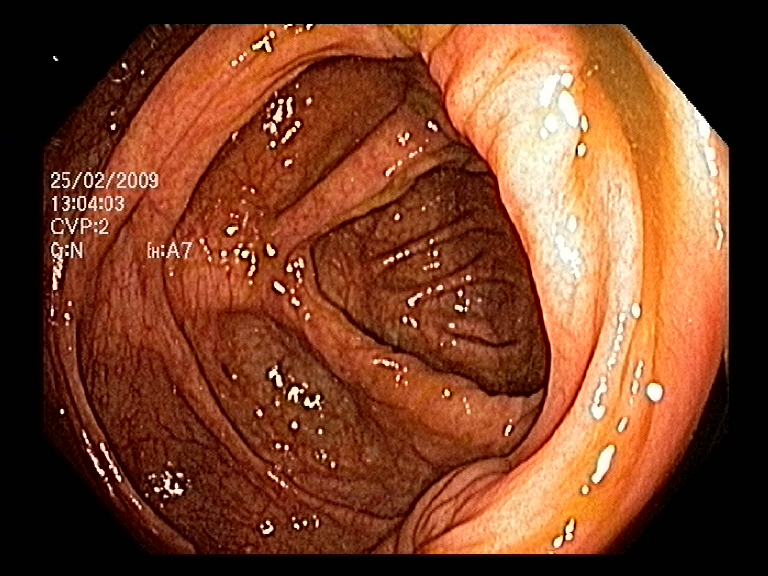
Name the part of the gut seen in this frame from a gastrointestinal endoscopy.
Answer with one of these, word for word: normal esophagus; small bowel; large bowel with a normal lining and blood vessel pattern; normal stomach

large bowel with a normal lining and blood vessel pattern